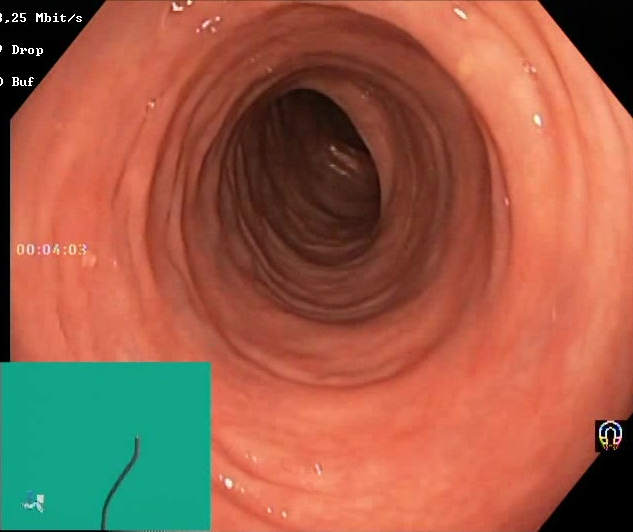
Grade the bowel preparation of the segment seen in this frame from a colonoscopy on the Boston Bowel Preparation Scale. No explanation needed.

Boston Bowel Preparation Scale score 2–3 (adequate preparation)